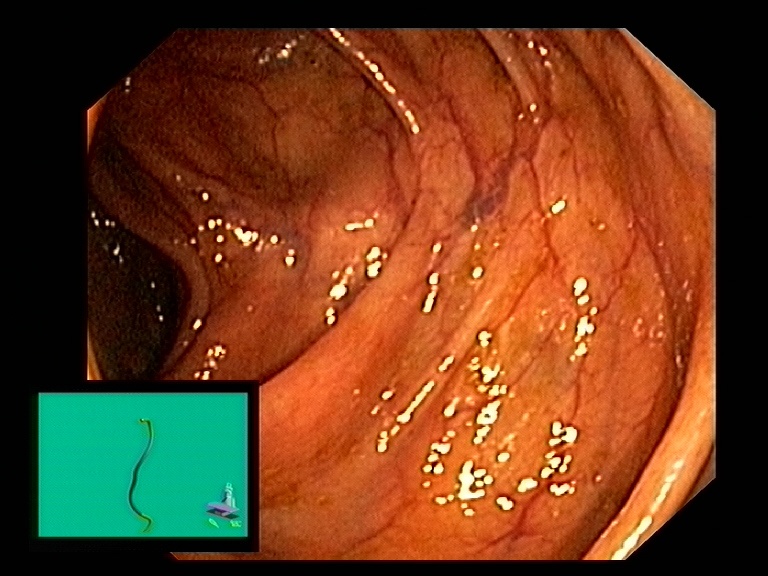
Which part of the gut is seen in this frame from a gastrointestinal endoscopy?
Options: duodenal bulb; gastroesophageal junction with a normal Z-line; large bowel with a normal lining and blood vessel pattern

large bowel with a normal lining and blood vessel pattern